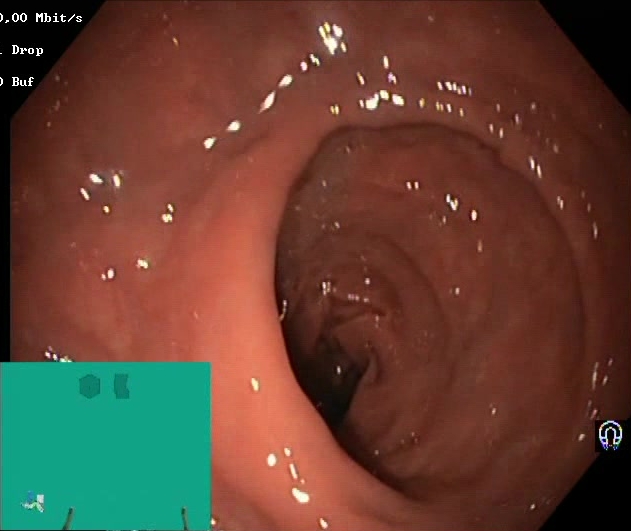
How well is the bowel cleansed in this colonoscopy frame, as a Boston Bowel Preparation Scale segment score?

Boston Bowel Preparation Scale score 2–3 (adequate preparation)